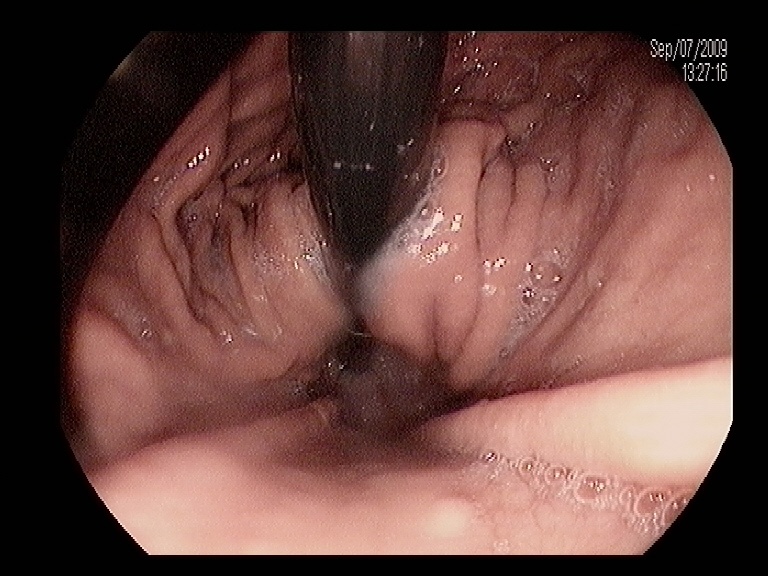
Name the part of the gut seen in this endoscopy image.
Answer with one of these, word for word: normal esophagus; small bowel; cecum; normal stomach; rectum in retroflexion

normal stomach